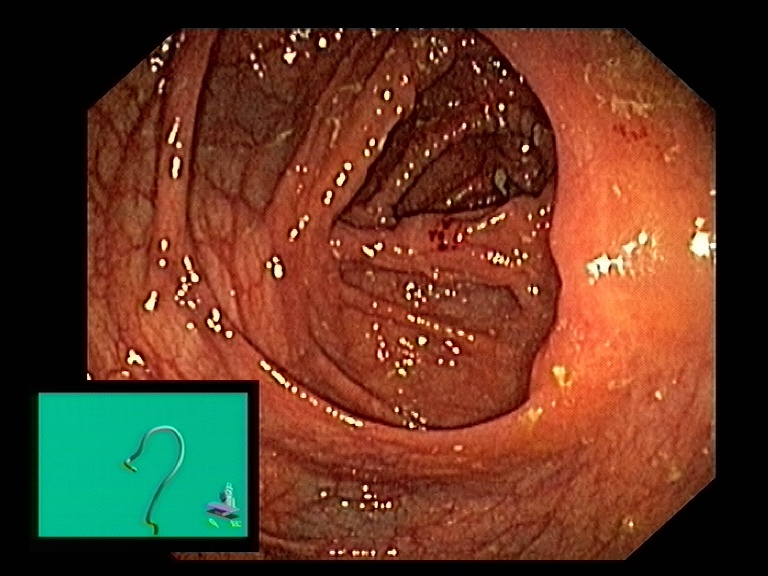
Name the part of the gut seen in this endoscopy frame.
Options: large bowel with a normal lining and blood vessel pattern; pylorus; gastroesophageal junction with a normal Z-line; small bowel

large bowel with a normal lining and blood vessel pattern